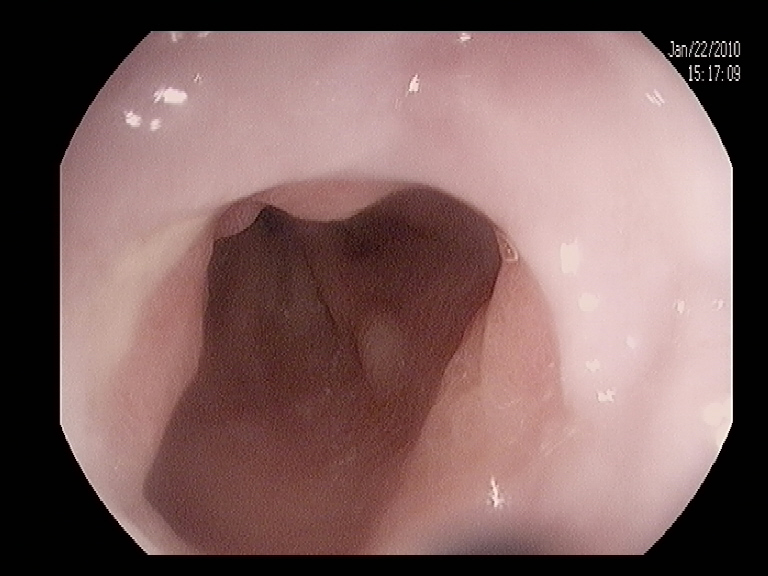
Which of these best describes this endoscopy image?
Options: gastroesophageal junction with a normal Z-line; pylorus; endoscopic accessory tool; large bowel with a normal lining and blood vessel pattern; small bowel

gastroesophageal junction with a normal Z-line